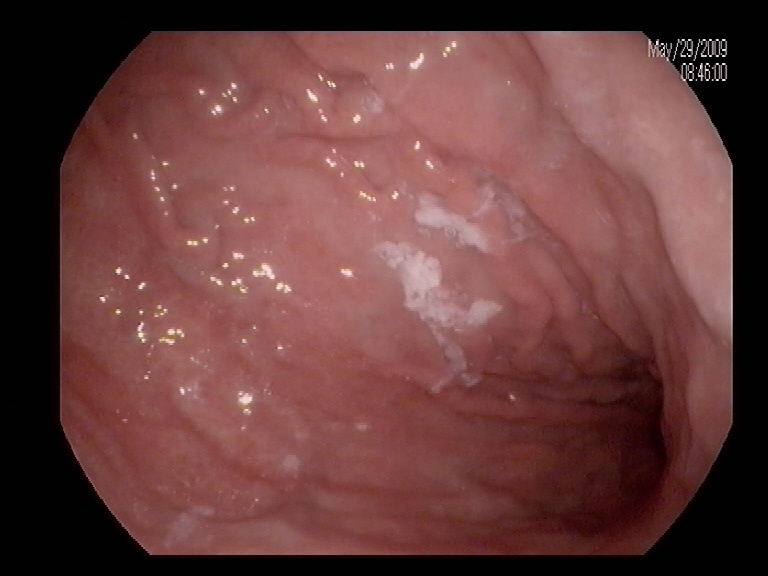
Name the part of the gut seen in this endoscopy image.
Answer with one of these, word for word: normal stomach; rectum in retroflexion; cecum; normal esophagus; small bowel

normal stomach